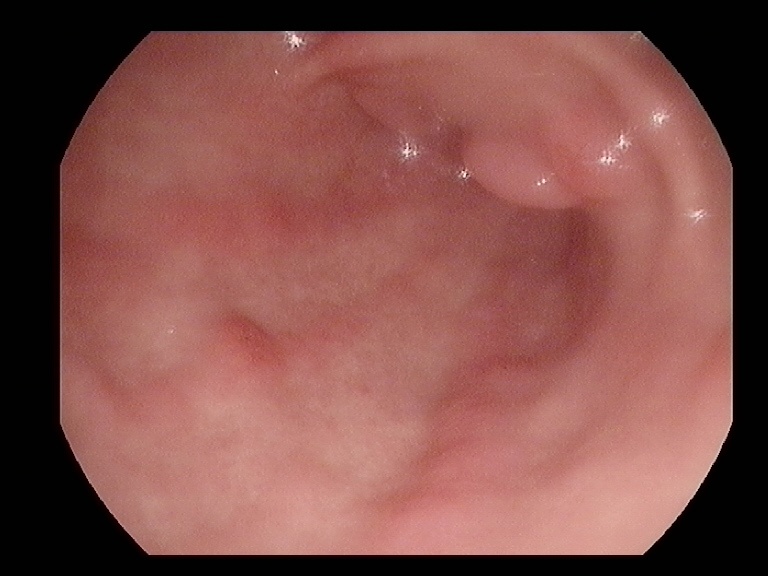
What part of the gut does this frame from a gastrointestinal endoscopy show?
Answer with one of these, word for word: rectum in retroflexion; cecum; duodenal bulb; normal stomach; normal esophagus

normal stomach